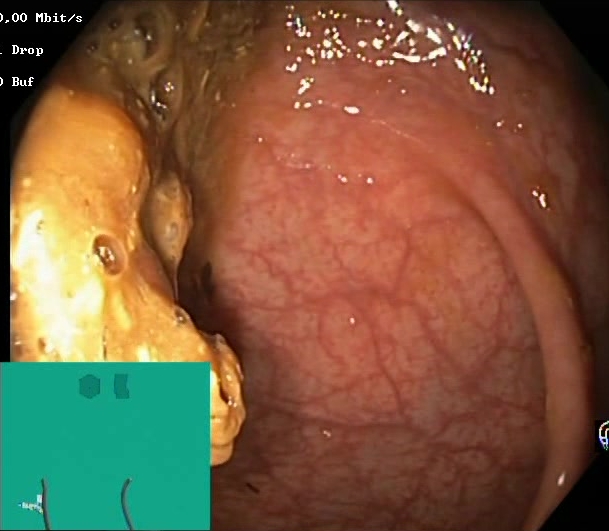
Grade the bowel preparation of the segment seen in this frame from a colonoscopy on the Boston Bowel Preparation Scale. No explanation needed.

Boston Bowel Preparation Scale score 0–1 (inadequate preparation)